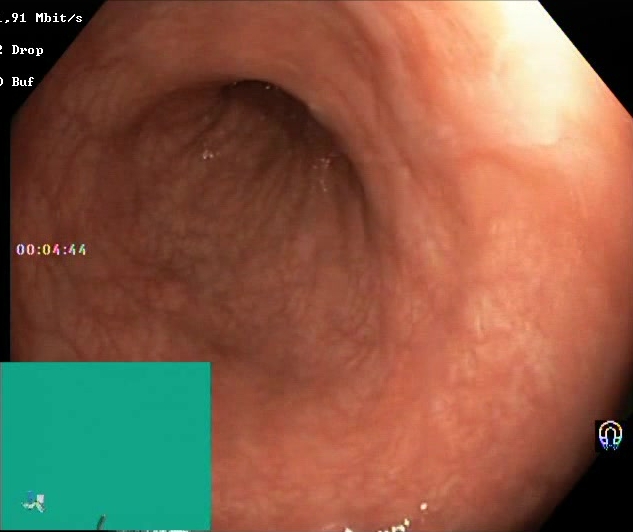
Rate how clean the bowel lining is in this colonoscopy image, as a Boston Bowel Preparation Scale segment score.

Boston Bowel Preparation Scale score 2–3 (adequate preparation)